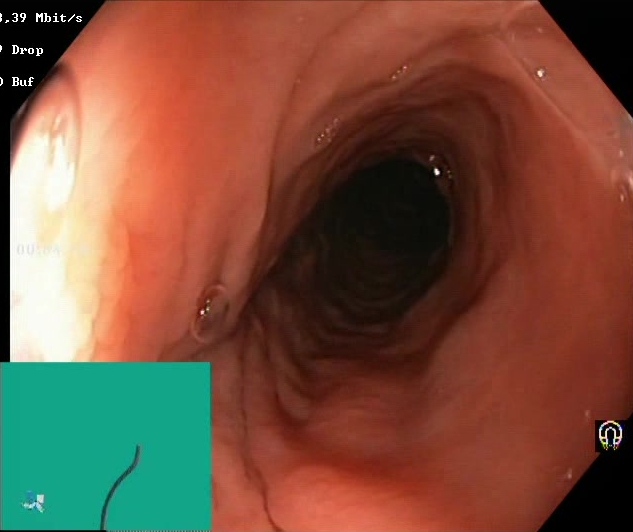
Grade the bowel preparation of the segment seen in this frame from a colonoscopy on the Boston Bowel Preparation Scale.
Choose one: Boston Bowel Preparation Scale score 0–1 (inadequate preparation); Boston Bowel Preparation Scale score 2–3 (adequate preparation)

Boston Bowel Preparation Scale score 2–3 (adequate preparation)